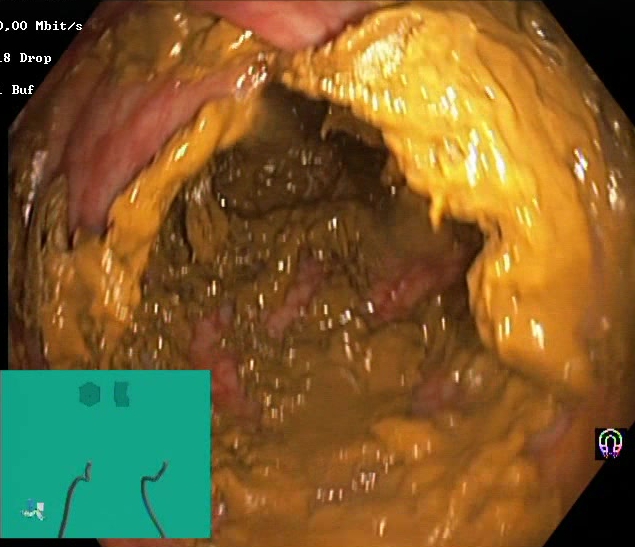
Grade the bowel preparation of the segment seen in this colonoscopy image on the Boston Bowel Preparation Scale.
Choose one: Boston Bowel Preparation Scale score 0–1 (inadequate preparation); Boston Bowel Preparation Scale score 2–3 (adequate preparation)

Boston Bowel Preparation Scale score 0–1 (inadequate preparation)